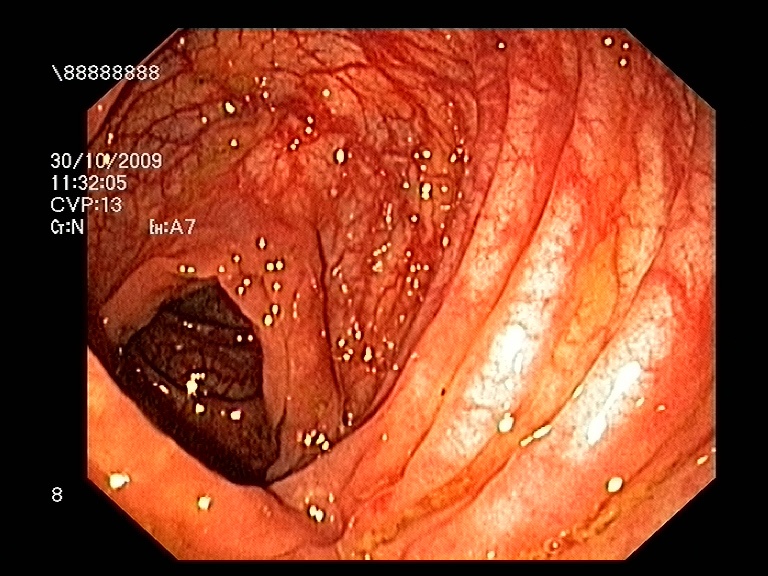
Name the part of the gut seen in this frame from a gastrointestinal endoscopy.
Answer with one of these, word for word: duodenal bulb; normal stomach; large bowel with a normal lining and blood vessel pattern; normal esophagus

large bowel with a normal lining and blood vessel pattern